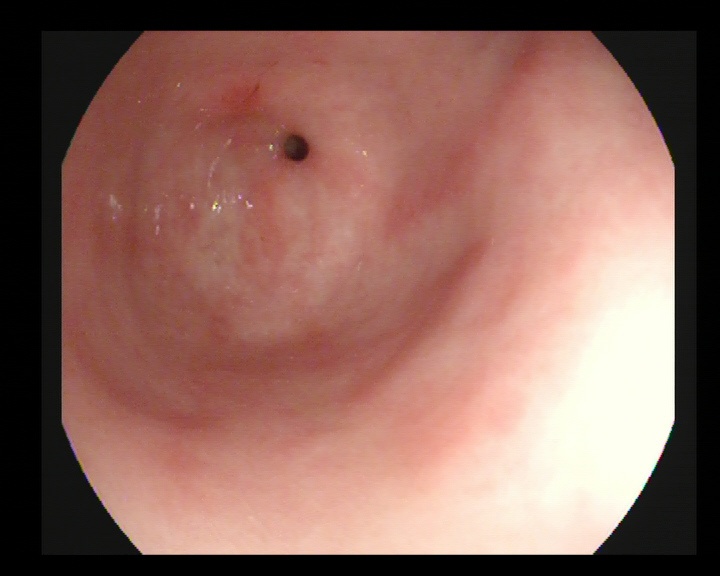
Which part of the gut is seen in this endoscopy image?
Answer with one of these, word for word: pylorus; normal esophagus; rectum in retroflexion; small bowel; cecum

pylorus